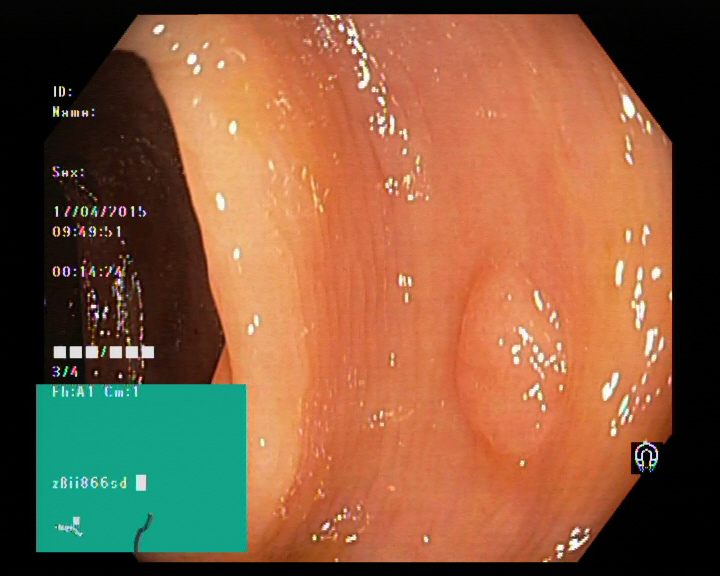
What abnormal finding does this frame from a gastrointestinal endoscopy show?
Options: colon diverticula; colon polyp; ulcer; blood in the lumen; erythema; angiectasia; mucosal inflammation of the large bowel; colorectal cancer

colon polyp